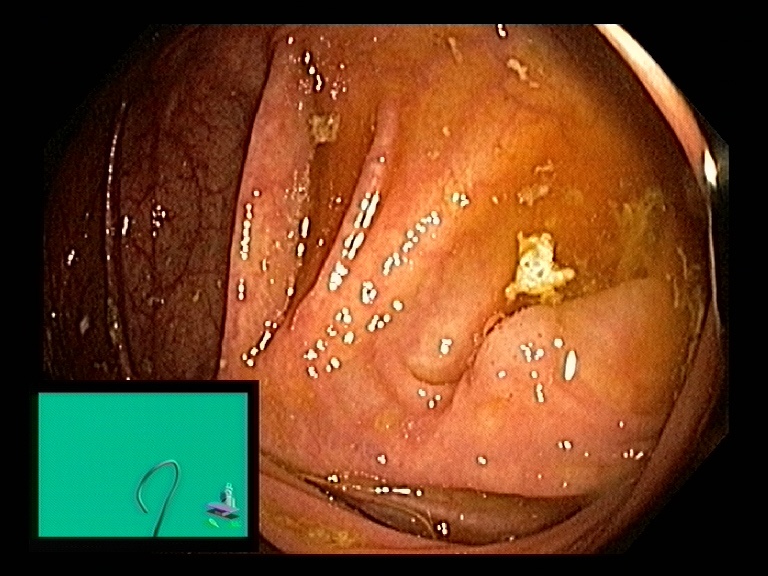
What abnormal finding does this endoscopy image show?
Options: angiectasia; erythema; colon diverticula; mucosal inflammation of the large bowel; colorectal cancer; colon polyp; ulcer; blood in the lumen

colon polyp